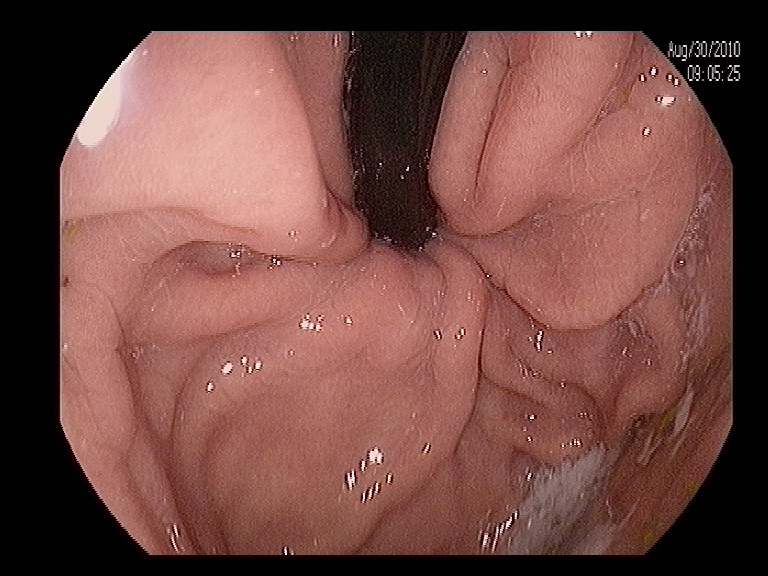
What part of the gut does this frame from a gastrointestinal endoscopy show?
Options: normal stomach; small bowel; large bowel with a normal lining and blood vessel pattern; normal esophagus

normal stomach